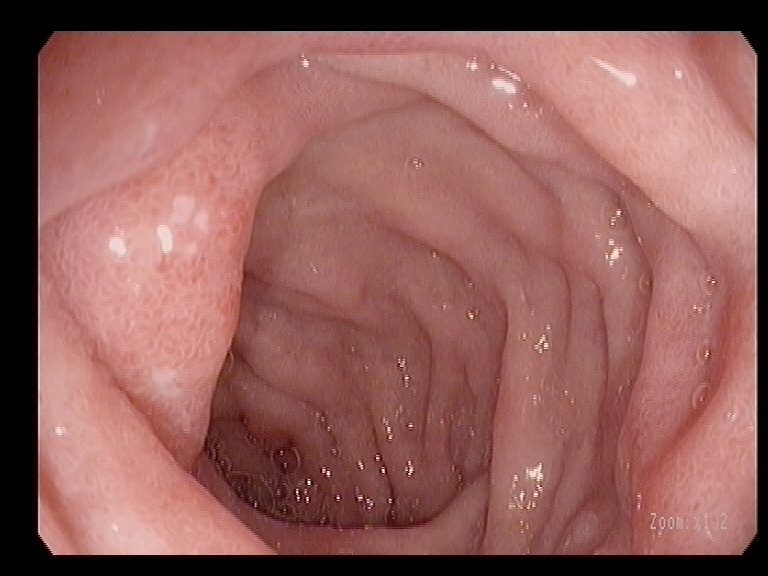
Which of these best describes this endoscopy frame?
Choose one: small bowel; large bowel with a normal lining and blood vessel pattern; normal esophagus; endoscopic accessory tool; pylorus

small bowel